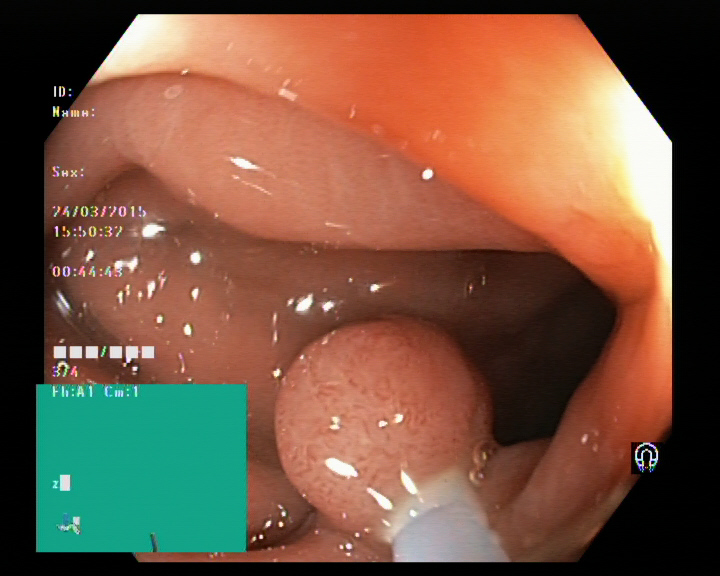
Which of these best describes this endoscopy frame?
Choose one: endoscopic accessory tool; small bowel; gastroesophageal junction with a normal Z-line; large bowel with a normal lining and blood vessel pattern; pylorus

endoscopic accessory tool